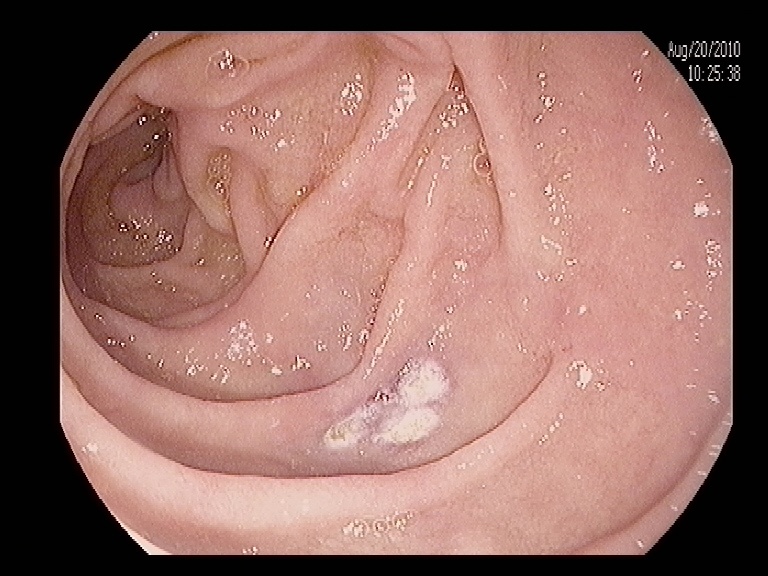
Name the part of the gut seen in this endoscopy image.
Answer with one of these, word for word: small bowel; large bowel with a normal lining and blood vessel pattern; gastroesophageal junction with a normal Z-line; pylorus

small bowel